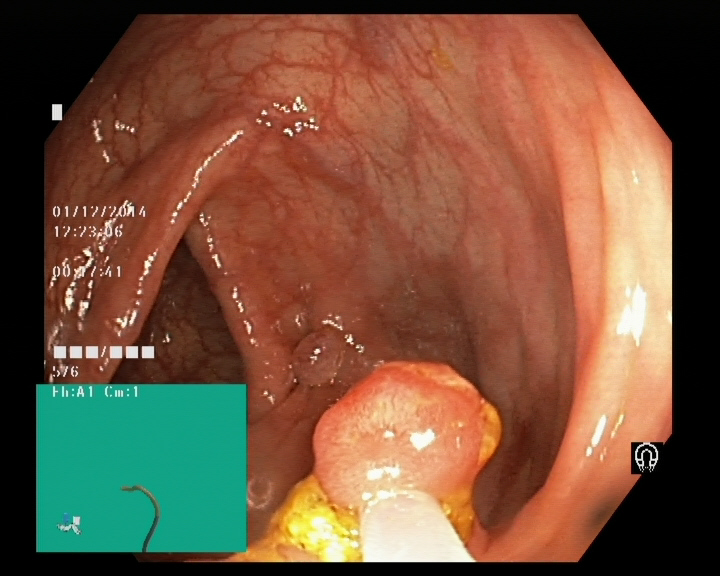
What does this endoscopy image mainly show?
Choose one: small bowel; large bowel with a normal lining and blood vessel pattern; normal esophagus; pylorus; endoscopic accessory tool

endoscopic accessory tool